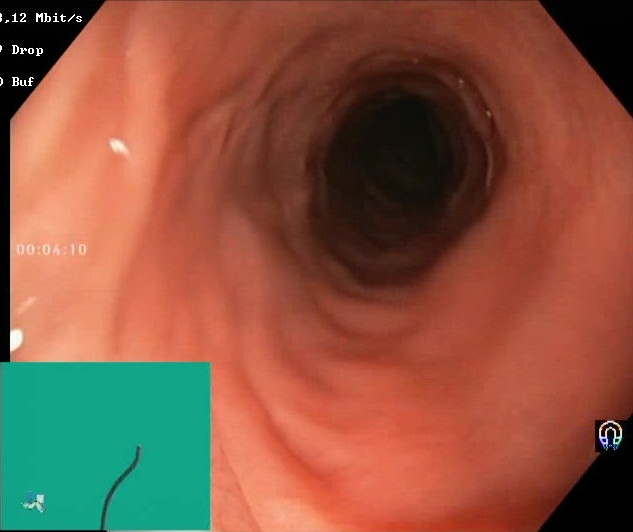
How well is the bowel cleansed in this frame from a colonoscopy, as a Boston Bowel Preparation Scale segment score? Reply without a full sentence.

Boston Bowel Preparation Scale score 2–3 (adequate preparation)